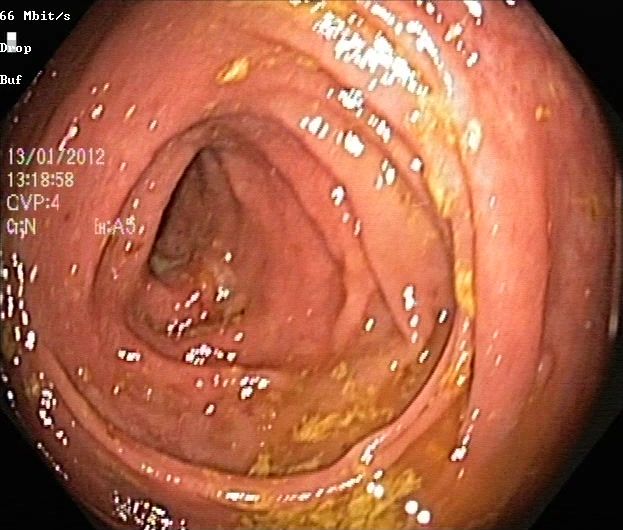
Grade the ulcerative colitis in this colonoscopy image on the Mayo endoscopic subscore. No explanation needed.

ulcerative colitis, Mayo endoscopic subscore 1